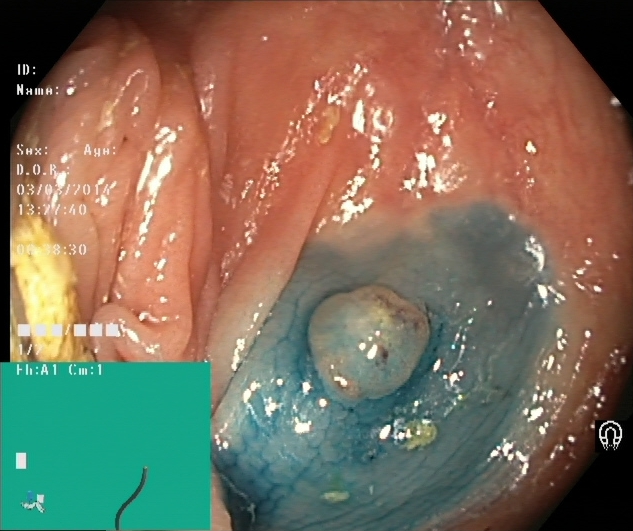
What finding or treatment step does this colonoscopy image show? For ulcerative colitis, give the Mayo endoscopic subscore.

dyed and lifted polyp (pre-resection)